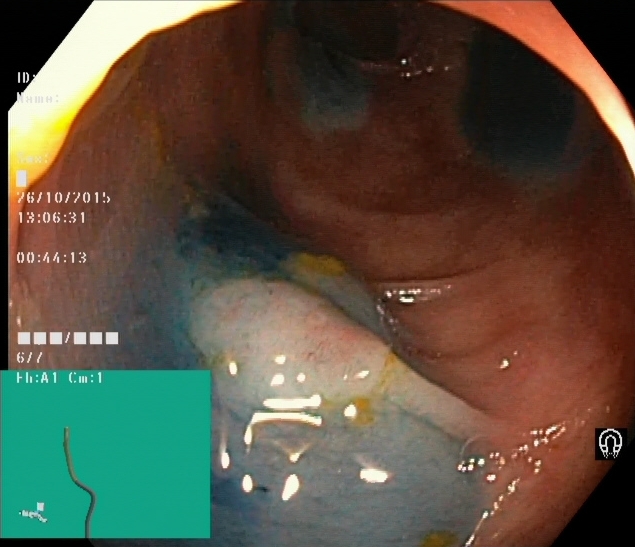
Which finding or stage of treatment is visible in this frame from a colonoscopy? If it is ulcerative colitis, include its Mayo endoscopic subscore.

dyed and lifted polyp (pre-resection)